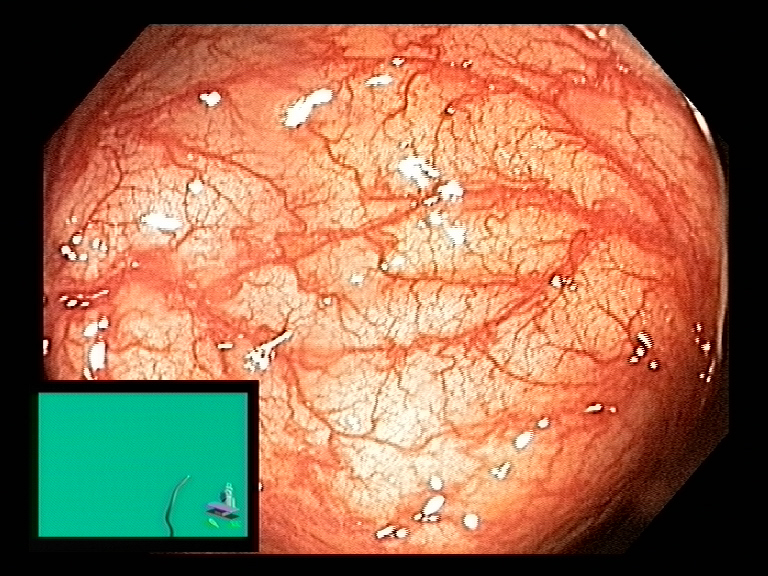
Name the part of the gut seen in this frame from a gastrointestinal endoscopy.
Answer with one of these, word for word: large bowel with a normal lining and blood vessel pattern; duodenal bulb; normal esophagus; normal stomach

large bowel with a normal lining and blood vessel pattern